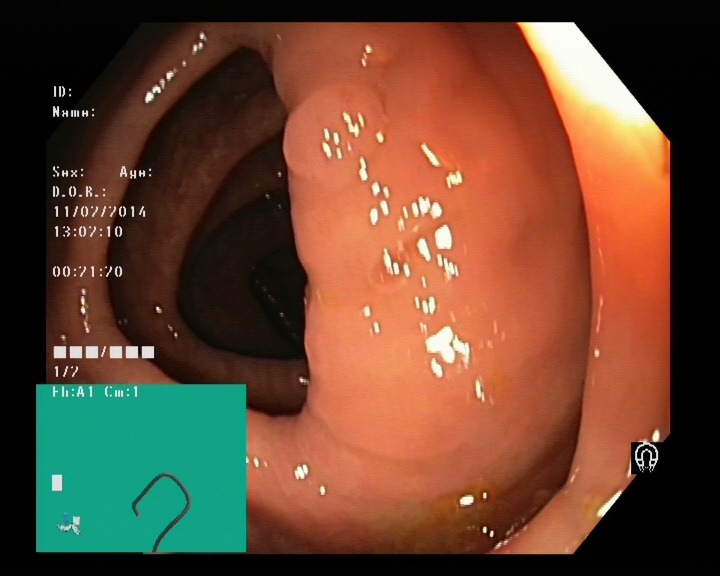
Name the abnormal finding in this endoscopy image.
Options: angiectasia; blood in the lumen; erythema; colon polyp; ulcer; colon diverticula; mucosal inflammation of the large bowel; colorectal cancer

colon polyp